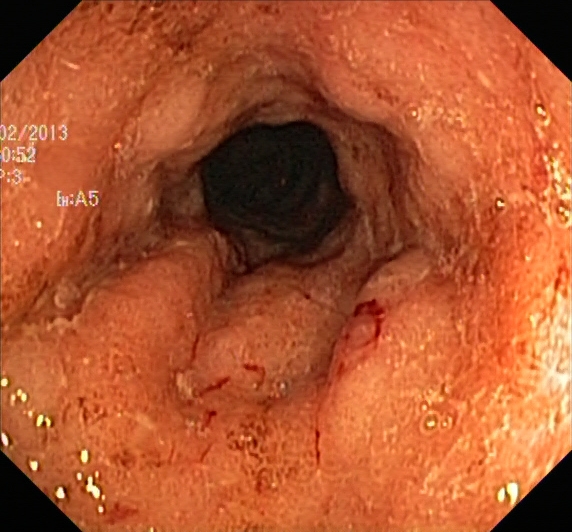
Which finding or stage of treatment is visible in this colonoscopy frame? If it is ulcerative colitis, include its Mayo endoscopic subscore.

ulcerative colitis, Mayo endoscopic subscore 2